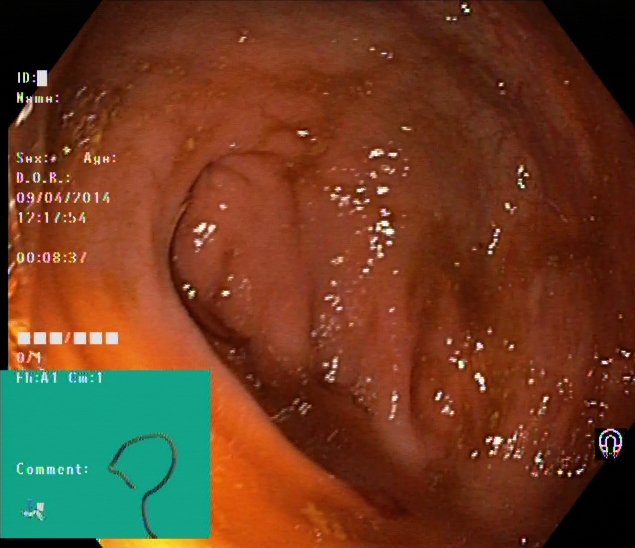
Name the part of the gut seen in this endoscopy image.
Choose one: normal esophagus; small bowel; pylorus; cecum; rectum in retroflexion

cecum